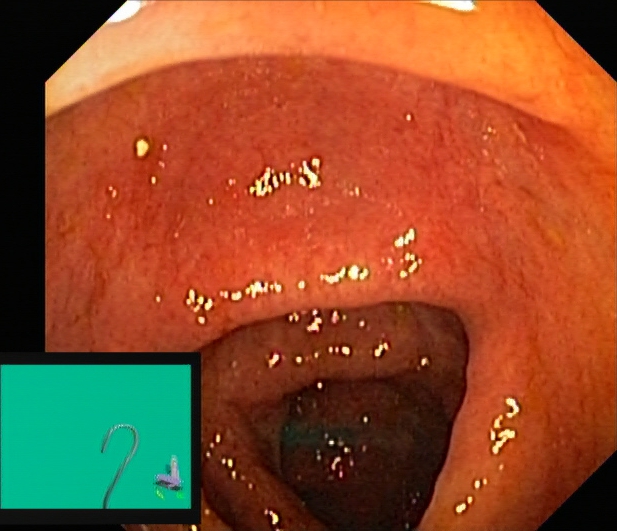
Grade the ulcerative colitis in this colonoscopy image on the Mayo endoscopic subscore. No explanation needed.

ulcerative colitis, Mayo endoscopic subscore 1–2